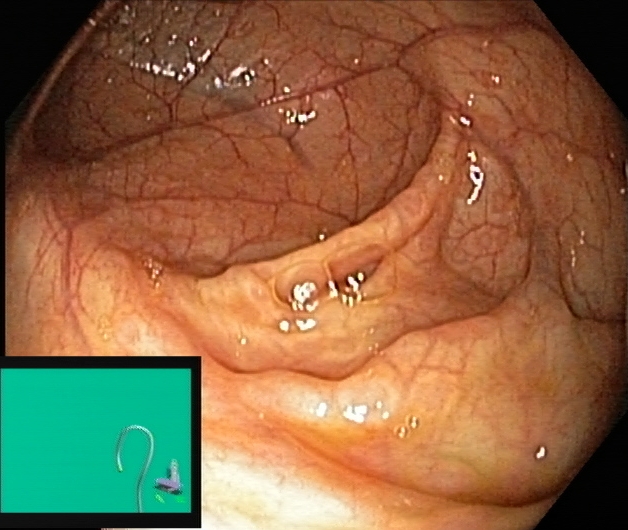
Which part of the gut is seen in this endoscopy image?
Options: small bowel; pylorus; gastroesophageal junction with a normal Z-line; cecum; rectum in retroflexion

cecum